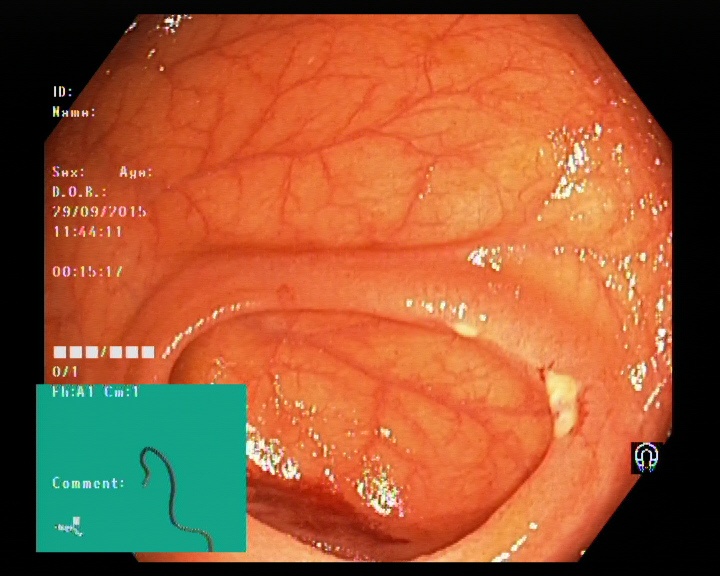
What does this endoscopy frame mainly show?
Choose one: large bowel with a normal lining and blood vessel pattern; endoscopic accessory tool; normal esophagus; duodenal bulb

large bowel with a normal lining and blood vessel pattern